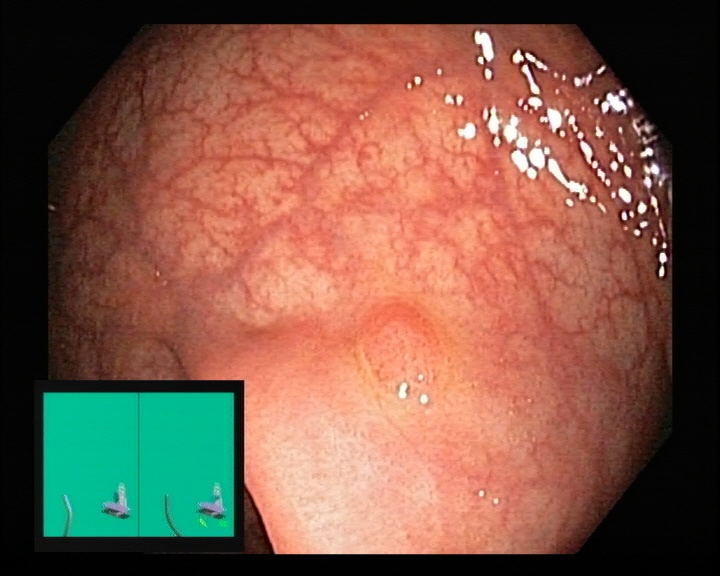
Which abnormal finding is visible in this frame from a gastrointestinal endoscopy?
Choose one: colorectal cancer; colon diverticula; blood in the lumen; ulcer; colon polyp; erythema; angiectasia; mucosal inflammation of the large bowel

colon polyp